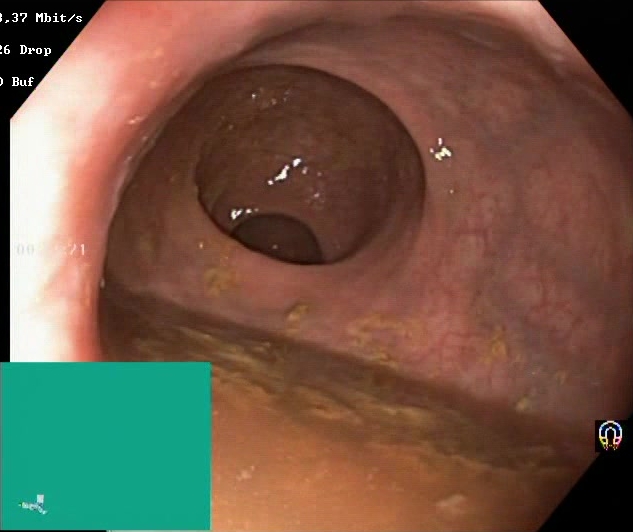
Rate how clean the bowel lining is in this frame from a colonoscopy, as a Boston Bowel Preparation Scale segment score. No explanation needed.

Boston Bowel Preparation Scale score 0–1 (inadequate preparation)